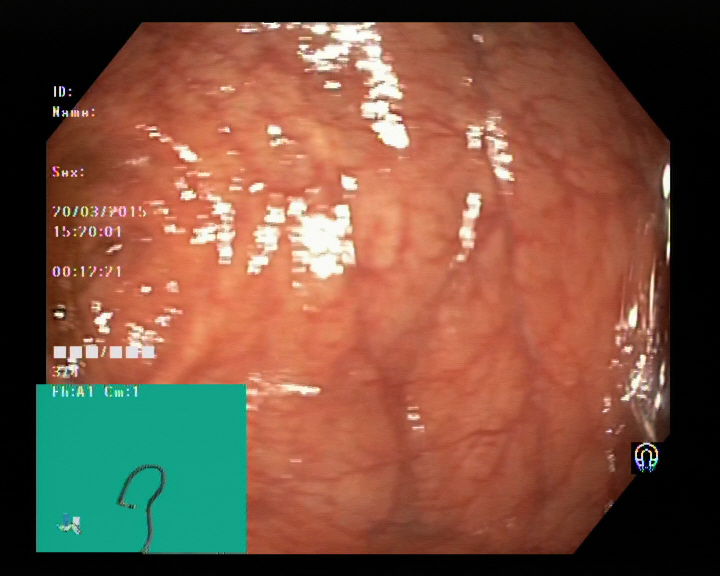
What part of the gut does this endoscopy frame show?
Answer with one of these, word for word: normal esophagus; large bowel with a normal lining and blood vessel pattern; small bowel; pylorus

large bowel with a normal lining and blood vessel pattern